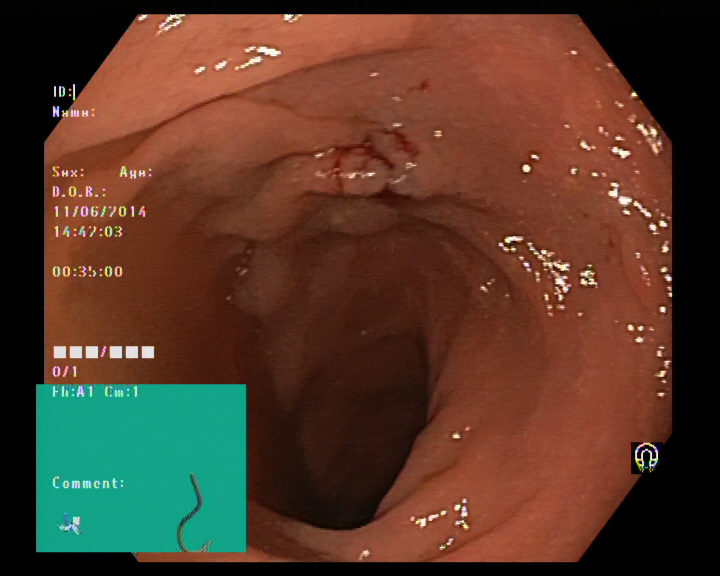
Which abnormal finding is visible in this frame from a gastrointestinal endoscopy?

colon polyp